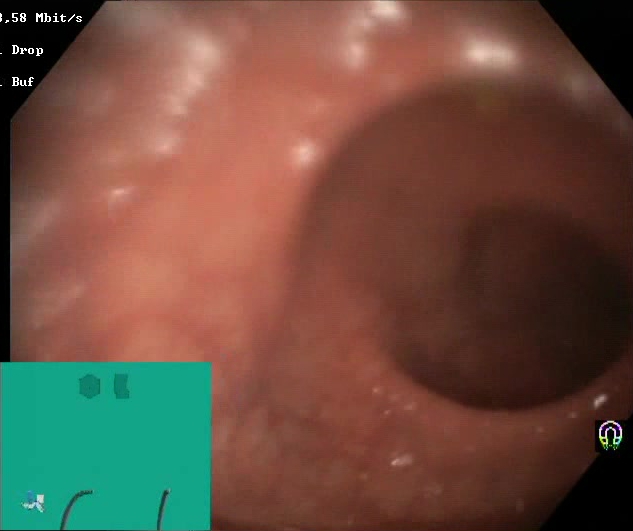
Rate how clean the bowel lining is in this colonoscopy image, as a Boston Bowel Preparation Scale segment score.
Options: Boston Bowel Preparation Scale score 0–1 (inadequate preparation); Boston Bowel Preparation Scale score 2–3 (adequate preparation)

Boston Bowel Preparation Scale score 2–3 (adequate preparation)